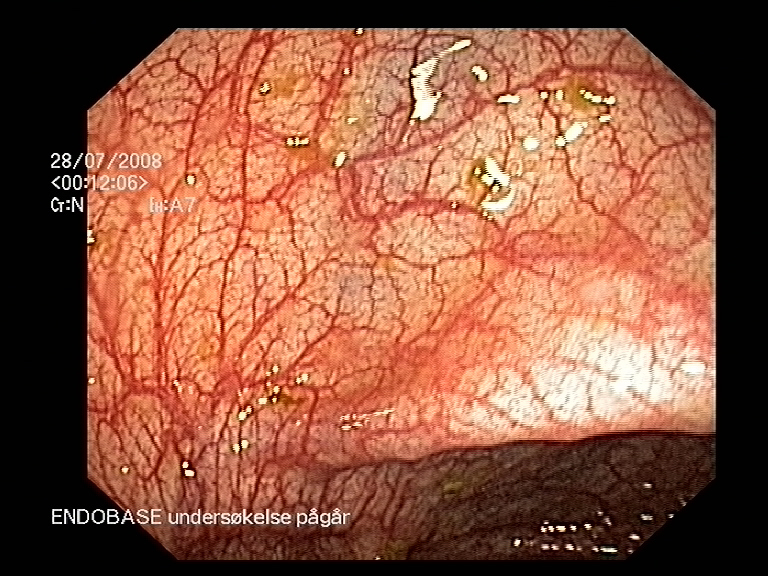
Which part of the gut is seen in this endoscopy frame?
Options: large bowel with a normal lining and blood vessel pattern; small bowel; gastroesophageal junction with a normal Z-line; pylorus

large bowel with a normal lining and blood vessel pattern